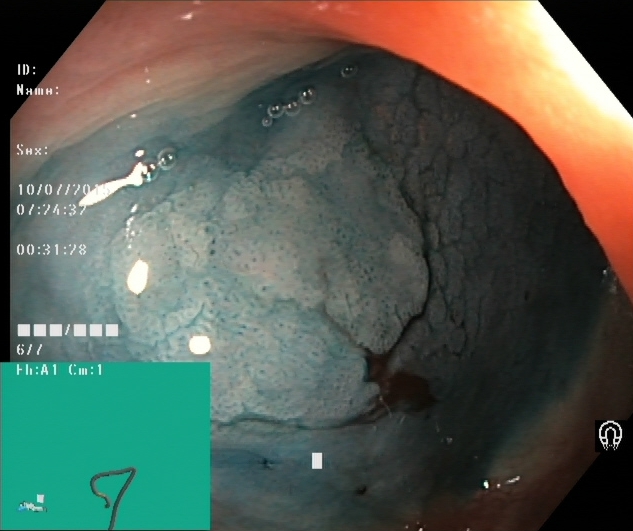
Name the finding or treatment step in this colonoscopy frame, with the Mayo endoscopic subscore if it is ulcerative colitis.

dyed and lifted polyp (pre-resection)